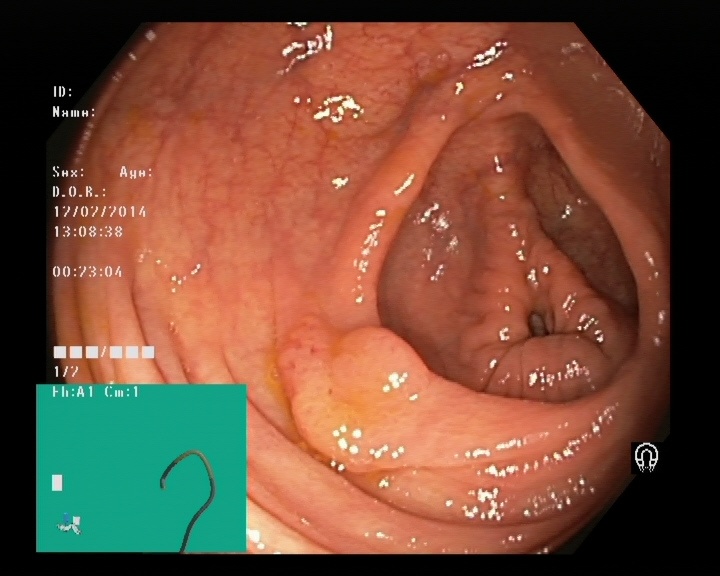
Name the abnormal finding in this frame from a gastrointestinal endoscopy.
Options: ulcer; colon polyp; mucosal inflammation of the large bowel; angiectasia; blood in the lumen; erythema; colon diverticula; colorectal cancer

colon polyp